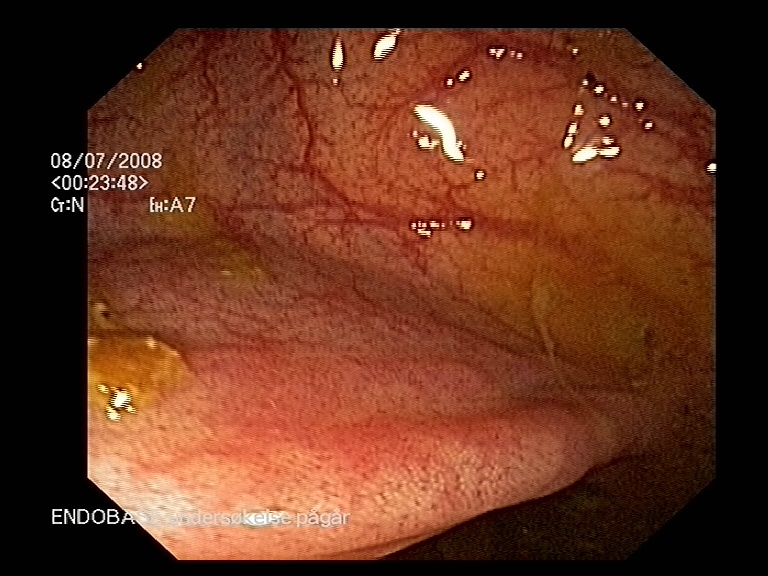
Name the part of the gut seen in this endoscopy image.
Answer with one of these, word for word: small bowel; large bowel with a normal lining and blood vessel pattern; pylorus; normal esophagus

large bowel with a normal lining and blood vessel pattern